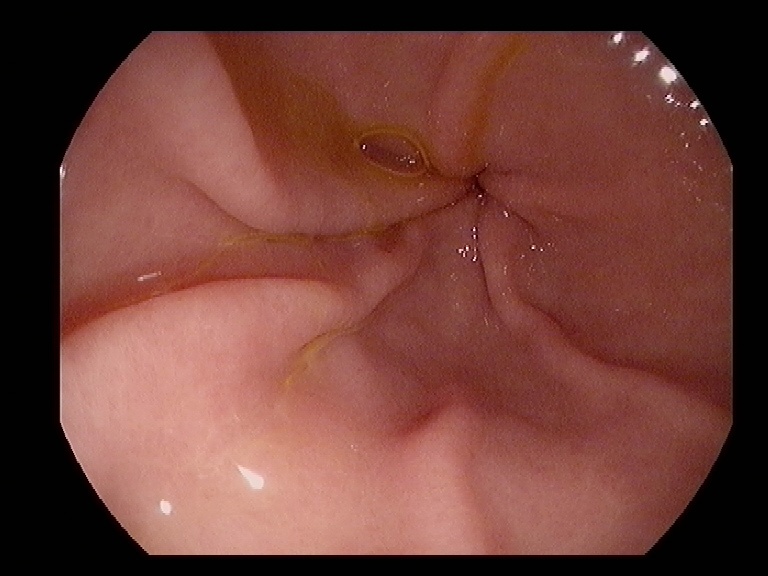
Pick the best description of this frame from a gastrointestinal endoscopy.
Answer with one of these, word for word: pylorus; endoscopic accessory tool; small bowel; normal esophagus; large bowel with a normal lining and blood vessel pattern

pylorus